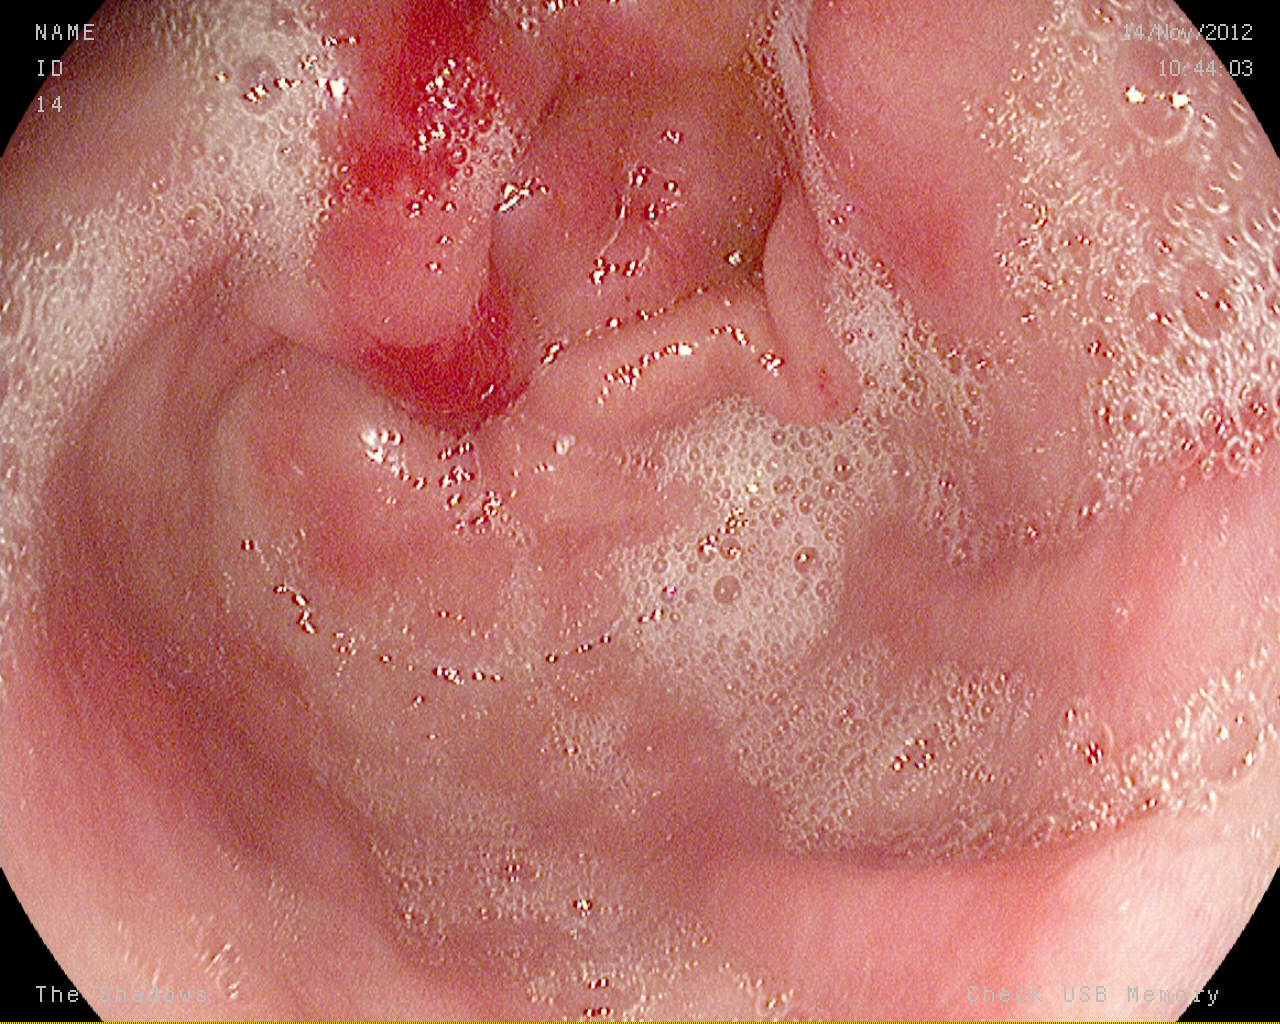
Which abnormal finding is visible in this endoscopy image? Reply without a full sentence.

blood in the lumen